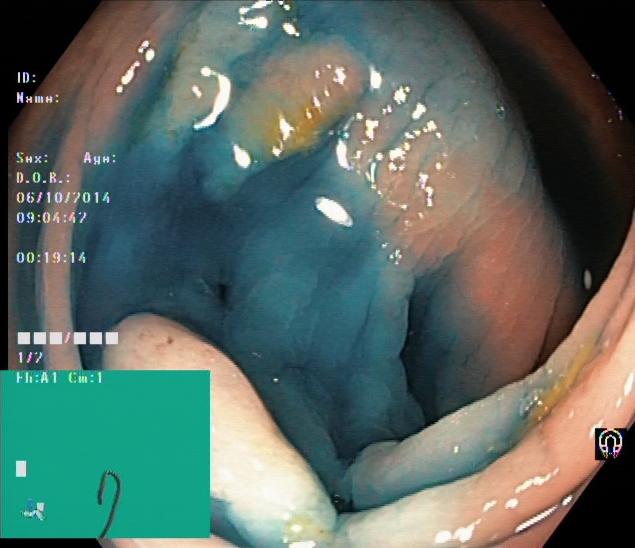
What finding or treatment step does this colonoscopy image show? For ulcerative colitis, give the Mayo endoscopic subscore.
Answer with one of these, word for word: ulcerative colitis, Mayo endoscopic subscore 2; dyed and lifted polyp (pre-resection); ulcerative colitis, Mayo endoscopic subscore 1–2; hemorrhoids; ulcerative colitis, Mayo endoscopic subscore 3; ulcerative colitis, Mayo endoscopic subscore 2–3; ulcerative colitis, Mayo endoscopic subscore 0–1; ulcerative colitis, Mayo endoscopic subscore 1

dyed and lifted polyp (pre-resection)